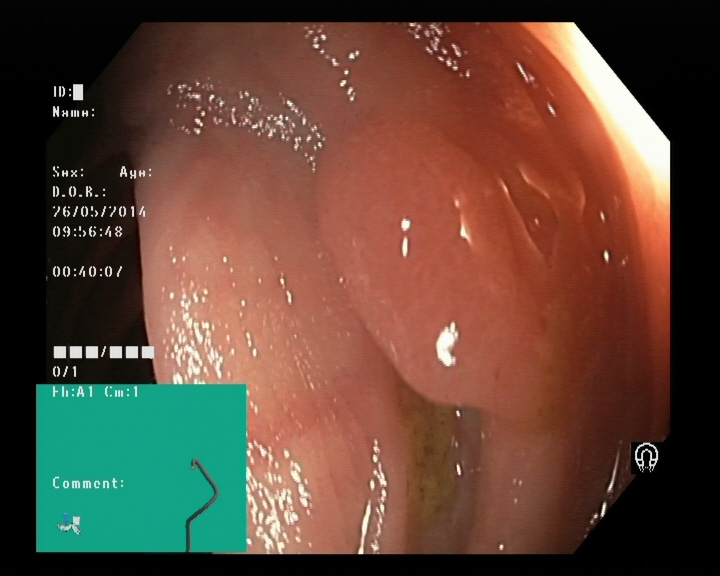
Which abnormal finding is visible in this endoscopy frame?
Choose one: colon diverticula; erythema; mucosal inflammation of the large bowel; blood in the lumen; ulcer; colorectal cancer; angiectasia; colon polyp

colon polyp